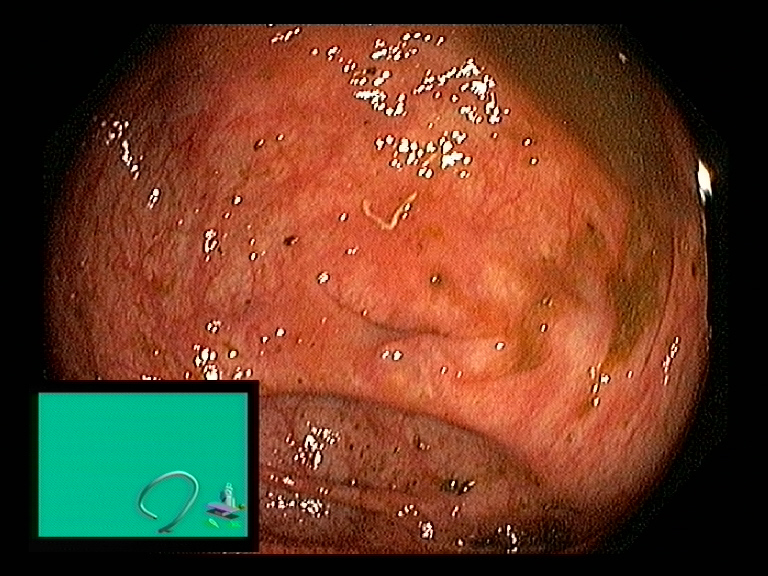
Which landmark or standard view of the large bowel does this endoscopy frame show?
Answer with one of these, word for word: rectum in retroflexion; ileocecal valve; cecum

cecum